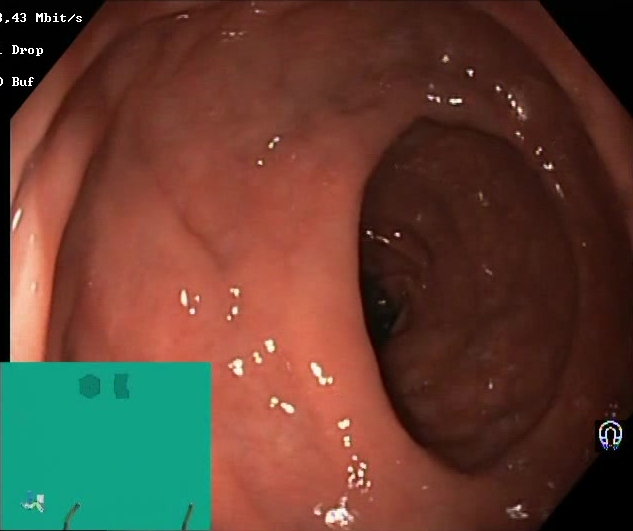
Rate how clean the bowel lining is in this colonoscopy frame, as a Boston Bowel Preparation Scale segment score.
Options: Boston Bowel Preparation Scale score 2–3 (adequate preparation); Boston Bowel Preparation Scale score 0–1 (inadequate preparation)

Boston Bowel Preparation Scale score 2–3 (adequate preparation)